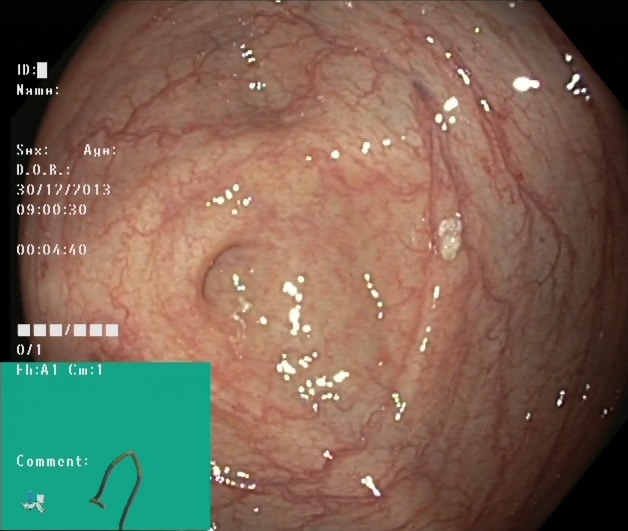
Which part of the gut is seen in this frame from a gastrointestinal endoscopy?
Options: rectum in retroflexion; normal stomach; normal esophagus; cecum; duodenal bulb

cecum